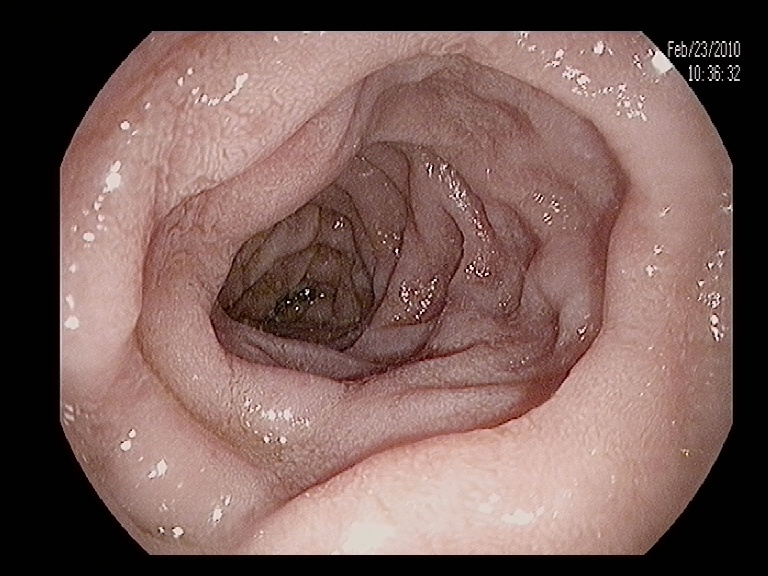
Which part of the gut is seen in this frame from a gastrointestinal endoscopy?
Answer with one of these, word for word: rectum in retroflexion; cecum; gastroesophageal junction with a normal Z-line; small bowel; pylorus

small bowel